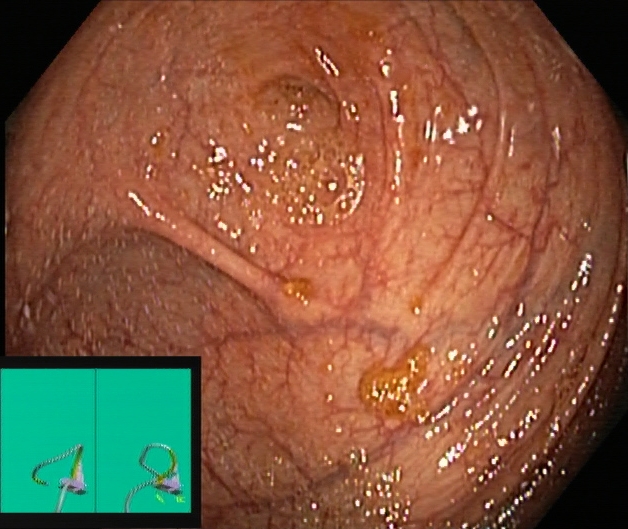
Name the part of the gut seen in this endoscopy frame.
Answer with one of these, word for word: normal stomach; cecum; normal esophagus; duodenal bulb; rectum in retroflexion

cecum